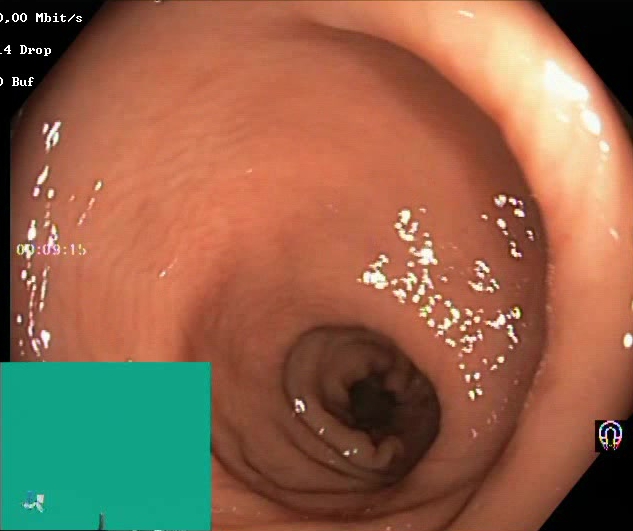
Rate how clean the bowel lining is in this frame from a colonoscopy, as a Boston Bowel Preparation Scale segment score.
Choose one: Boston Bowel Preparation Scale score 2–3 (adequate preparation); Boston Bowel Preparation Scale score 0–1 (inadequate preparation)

Boston Bowel Preparation Scale score 2–3 (adequate preparation)